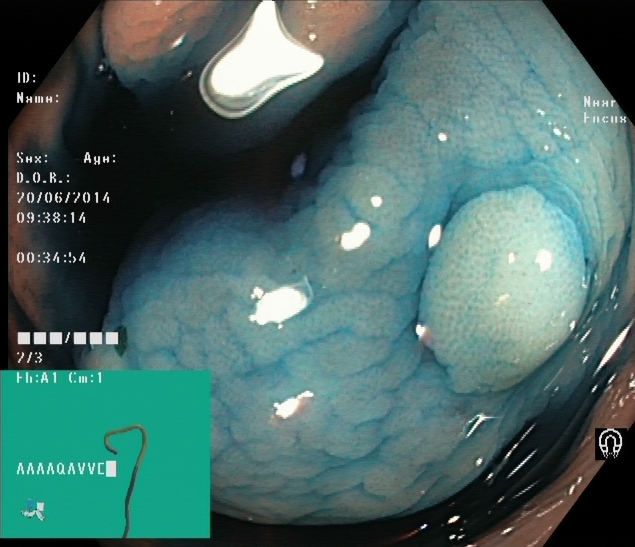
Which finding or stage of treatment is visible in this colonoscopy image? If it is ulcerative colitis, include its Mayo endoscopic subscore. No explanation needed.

dyed and lifted polyp (pre-resection)